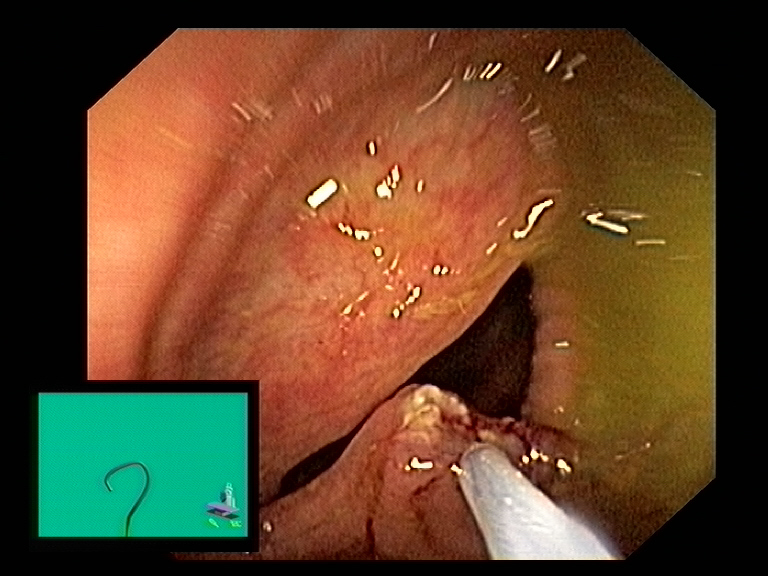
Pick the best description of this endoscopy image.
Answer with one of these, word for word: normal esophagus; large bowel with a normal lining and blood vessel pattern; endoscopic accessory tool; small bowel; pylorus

endoscopic accessory tool